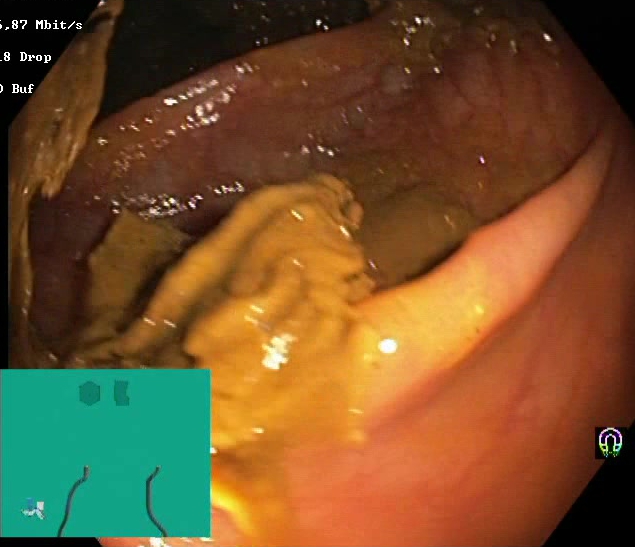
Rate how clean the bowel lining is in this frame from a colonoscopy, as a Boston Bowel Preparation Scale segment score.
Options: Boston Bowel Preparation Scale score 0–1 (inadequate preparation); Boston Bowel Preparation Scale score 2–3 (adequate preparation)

Boston Bowel Preparation Scale score 0–1 (inadequate preparation)